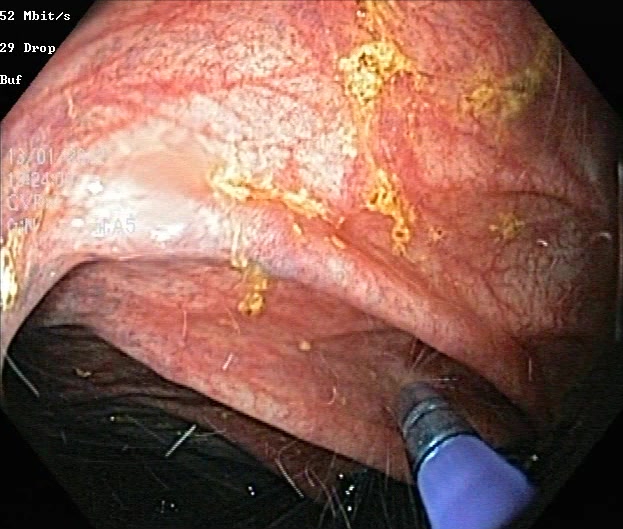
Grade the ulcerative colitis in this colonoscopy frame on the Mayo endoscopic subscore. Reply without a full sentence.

ulcerative colitis, Mayo endoscopic subscore 0–1